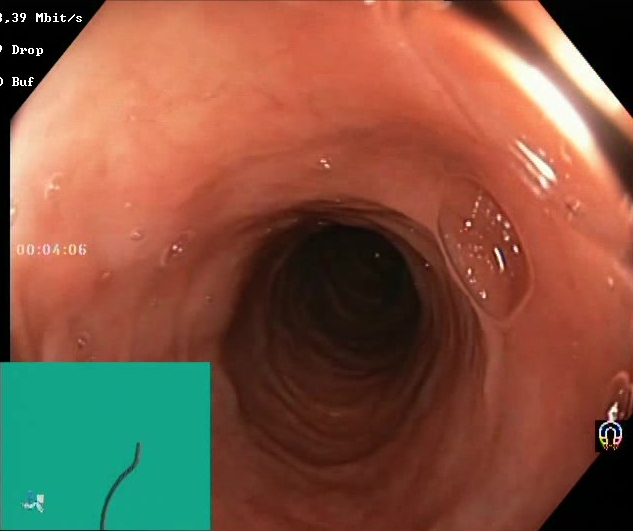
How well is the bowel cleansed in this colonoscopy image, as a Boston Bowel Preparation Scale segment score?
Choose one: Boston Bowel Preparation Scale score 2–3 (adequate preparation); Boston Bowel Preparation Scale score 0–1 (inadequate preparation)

Boston Bowel Preparation Scale score 2–3 (adequate preparation)